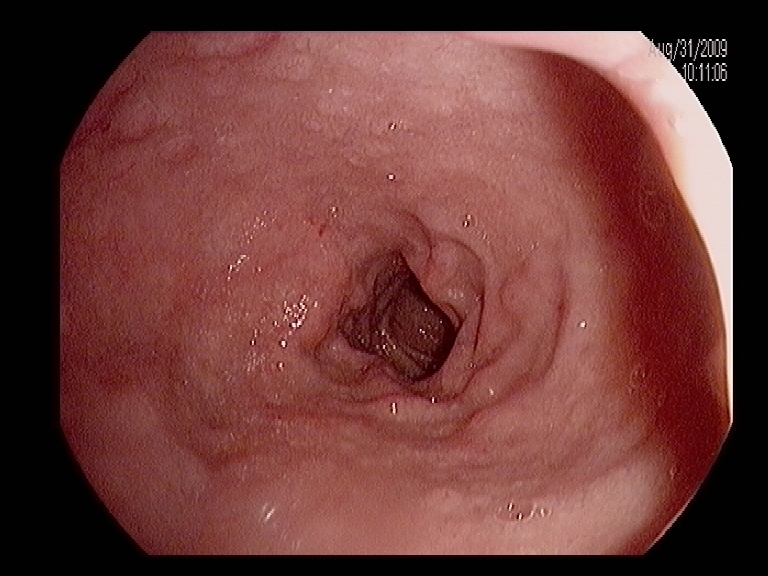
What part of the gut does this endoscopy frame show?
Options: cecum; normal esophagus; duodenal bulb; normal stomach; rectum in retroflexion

duodenal bulb